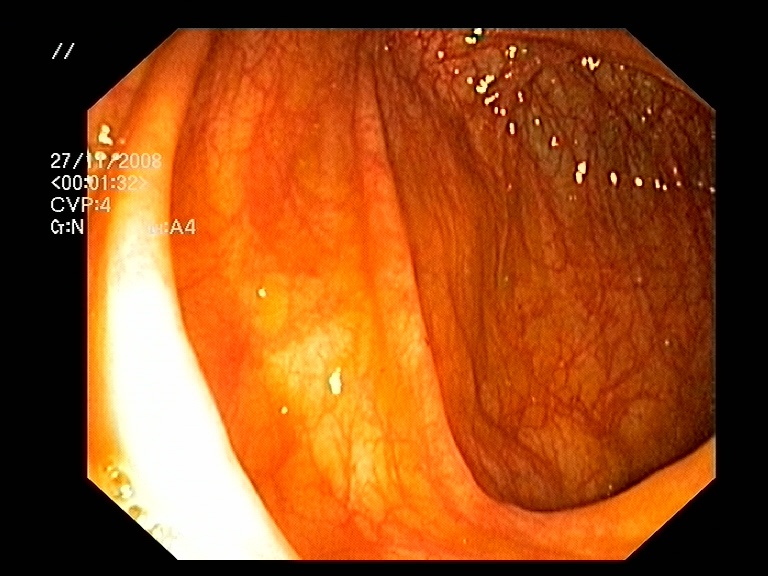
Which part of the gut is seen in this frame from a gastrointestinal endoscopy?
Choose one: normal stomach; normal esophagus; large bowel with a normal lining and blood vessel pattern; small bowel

large bowel with a normal lining and blood vessel pattern